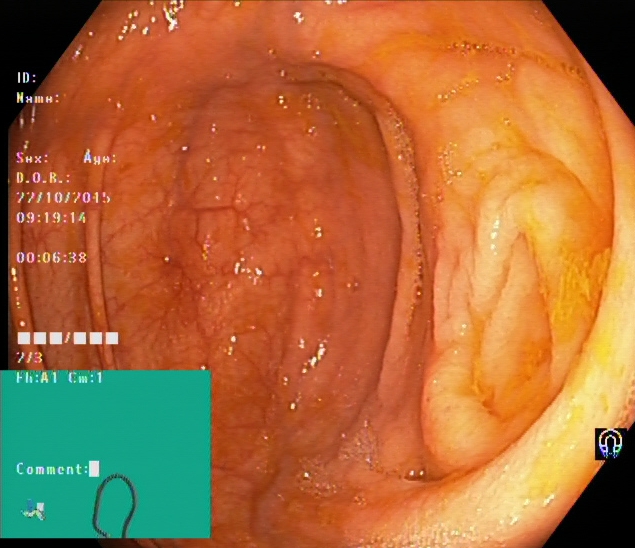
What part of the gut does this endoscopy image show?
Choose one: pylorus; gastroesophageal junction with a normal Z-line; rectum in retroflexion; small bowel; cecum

cecum